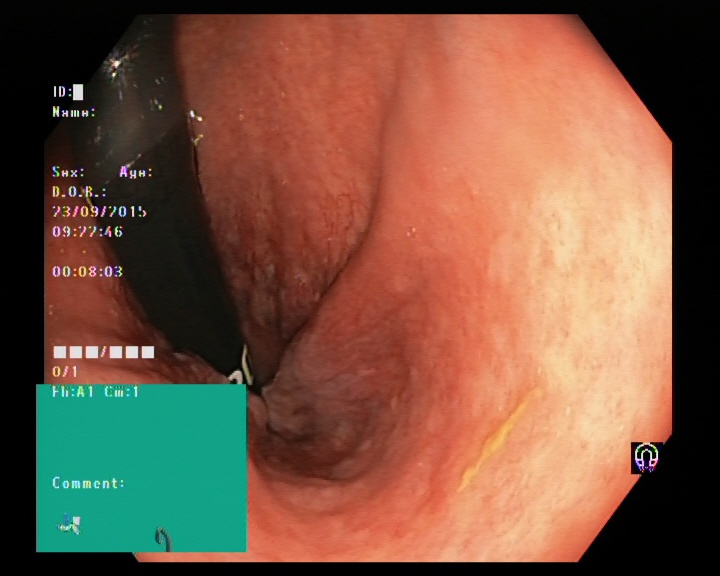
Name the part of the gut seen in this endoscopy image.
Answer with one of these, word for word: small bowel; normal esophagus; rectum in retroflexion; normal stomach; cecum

normal stomach